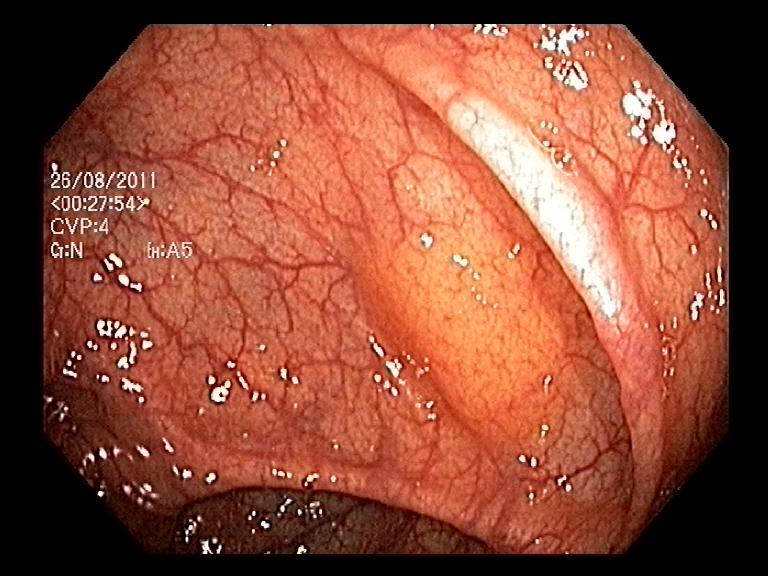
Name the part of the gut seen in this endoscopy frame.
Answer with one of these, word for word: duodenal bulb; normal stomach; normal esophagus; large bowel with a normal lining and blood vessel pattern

large bowel with a normal lining and blood vessel pattern